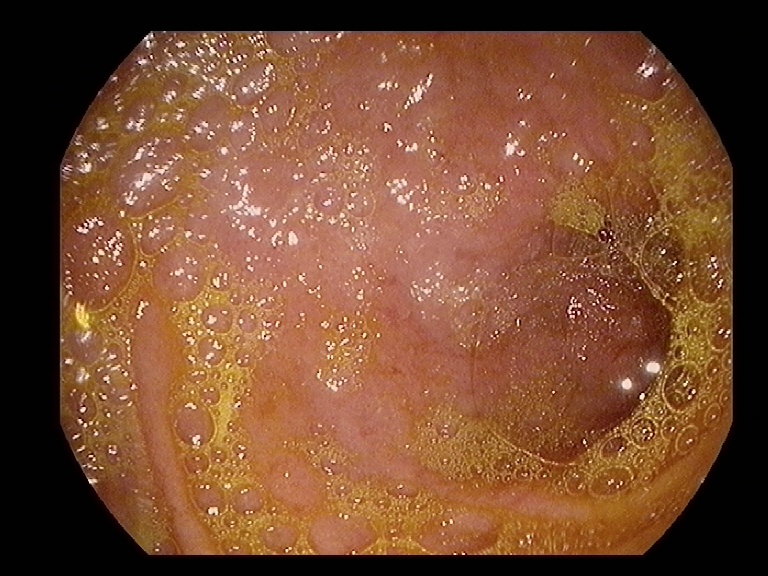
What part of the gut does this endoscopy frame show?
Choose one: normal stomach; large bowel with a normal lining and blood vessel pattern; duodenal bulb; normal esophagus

duodenal bulb